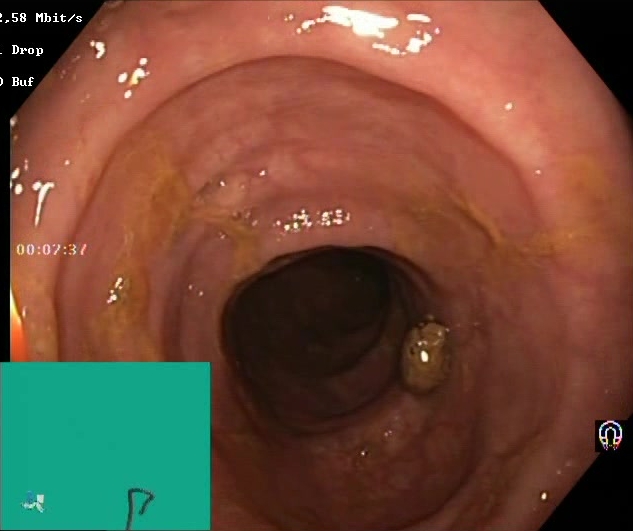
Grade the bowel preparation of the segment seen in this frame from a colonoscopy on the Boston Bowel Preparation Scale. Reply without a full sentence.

Boston Bowel Preparation Scale score 2–3 (adequate preparation)